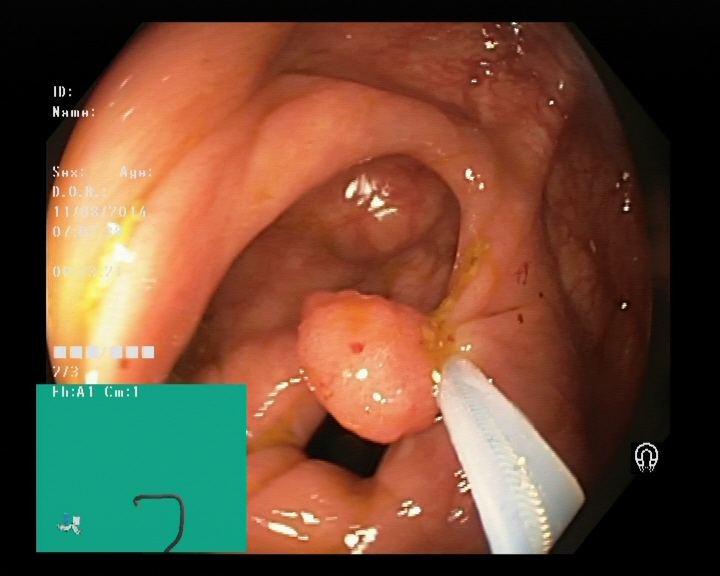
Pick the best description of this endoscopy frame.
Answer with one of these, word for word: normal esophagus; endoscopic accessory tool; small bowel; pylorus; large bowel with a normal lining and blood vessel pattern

endoscopic accessory tool